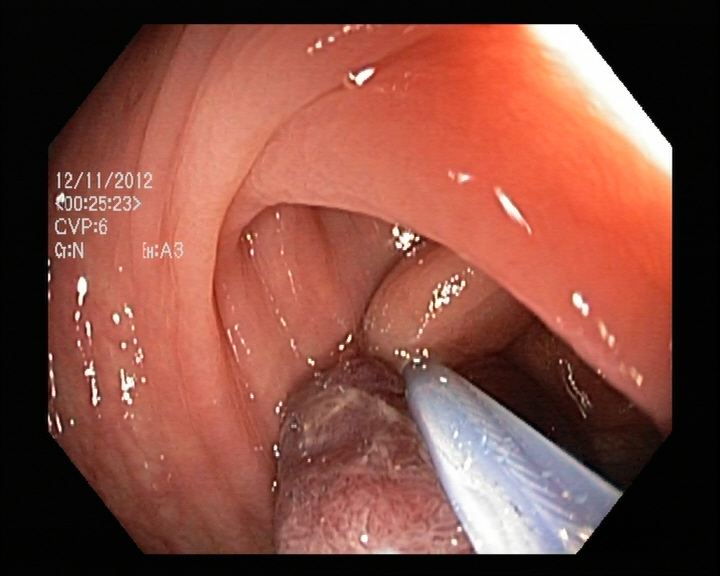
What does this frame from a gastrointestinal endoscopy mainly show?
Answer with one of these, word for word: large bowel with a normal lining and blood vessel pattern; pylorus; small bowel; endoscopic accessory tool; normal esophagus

endoscopic accessory tool